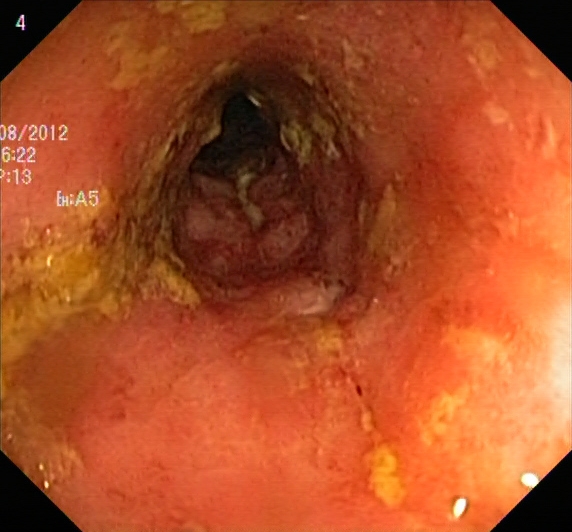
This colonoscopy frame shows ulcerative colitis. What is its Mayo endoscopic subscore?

ulcerative colitis, Mayo endoscopic subscore 2